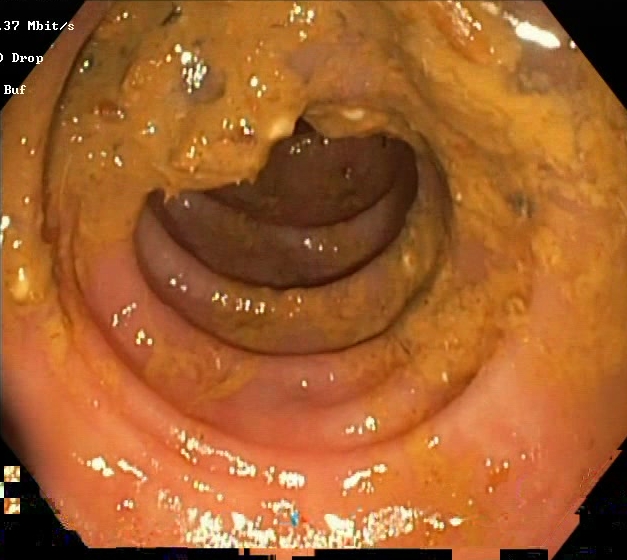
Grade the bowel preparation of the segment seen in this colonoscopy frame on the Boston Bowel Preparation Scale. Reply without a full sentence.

Boston Bowel Preparation Scale score 0–1 (inadequate preparation)